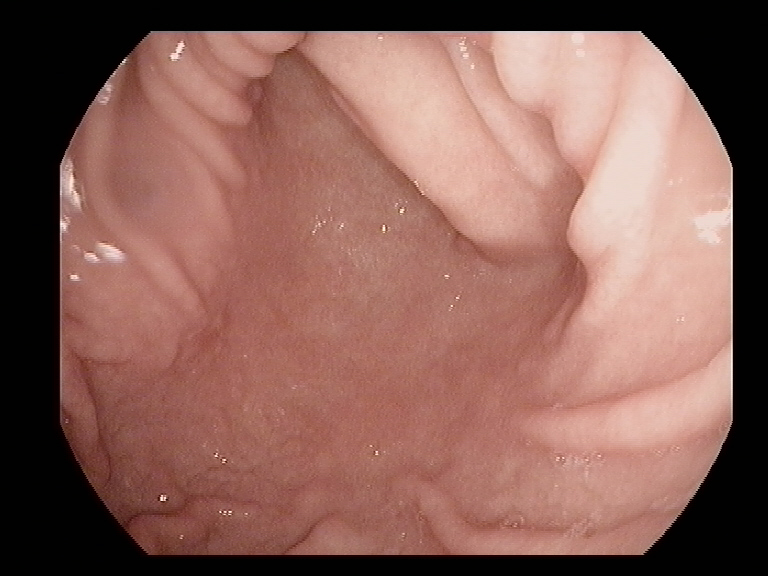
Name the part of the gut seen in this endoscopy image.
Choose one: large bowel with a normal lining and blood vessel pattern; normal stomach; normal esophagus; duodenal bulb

normal stomach